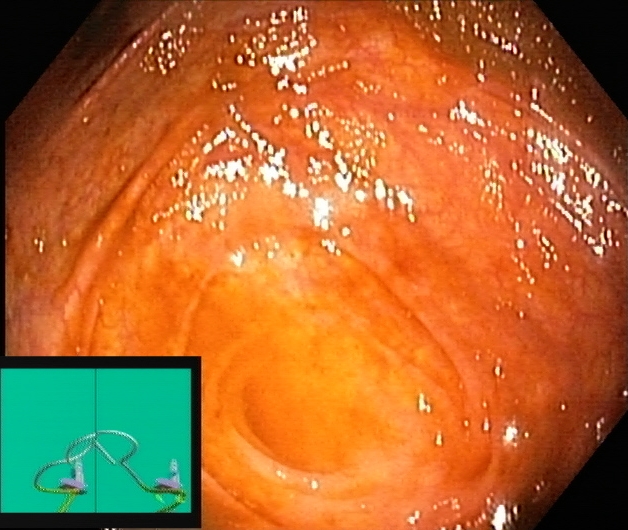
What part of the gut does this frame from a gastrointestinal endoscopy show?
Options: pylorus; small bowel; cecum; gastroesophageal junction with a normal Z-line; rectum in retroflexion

cecum